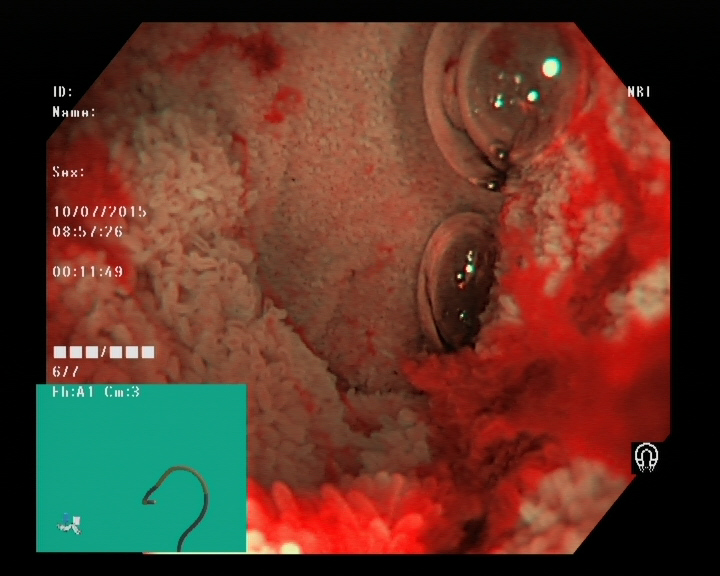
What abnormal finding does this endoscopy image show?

blood in the lumen